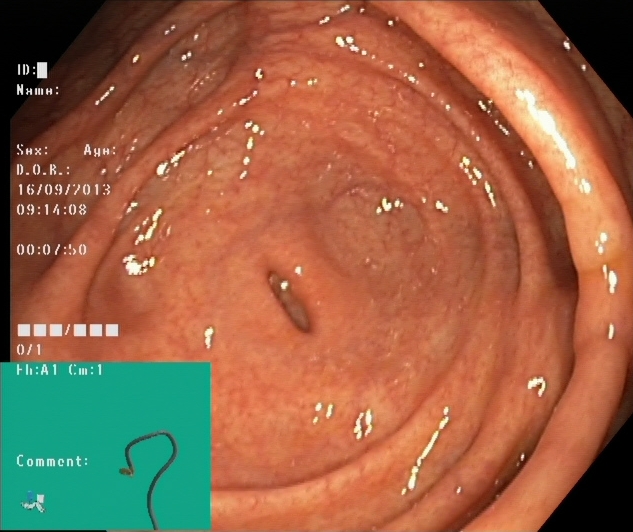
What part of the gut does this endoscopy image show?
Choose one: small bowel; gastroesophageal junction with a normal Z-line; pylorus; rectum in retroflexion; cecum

cecum